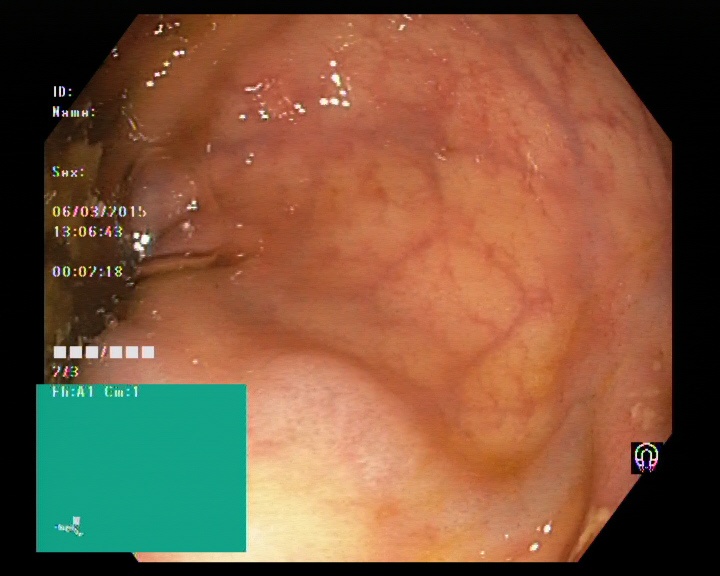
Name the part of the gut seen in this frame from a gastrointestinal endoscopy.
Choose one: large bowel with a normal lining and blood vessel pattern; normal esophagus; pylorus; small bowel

large bowel with a normal lining and blood vessel pattern